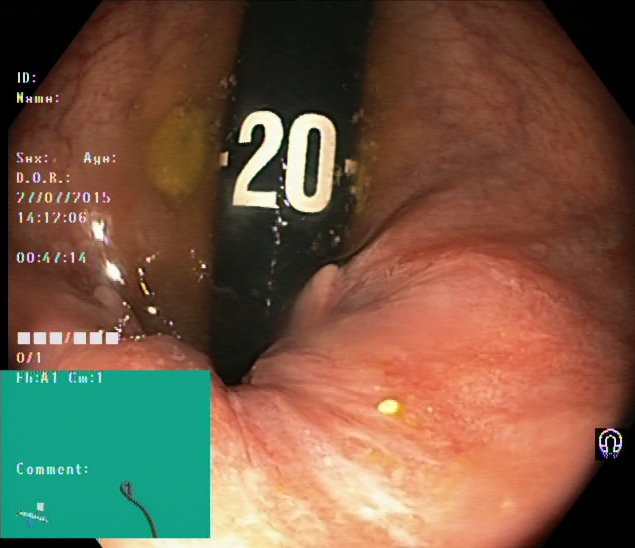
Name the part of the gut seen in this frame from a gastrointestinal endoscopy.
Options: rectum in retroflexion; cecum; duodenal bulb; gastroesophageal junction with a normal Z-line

rectum in retroflexion